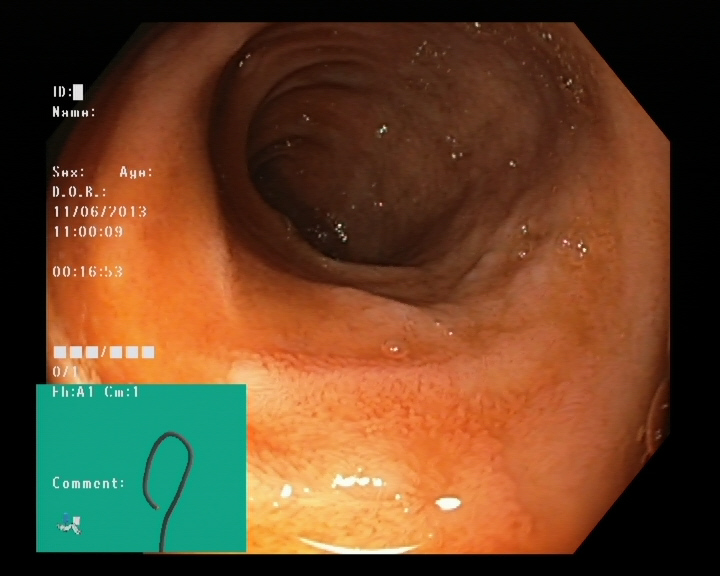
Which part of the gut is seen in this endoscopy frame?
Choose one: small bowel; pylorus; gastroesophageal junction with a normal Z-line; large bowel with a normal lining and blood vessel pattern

small bowel